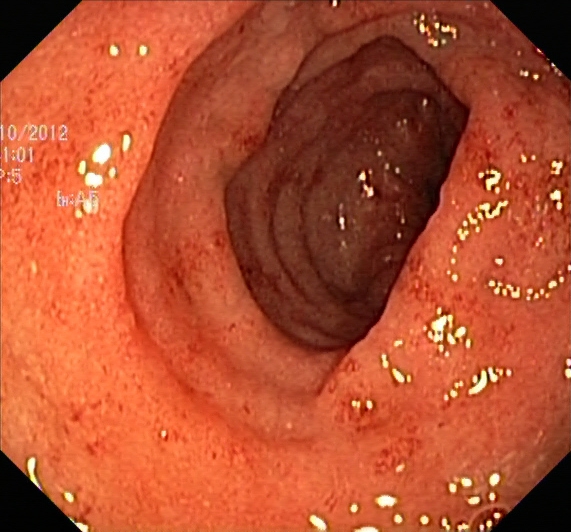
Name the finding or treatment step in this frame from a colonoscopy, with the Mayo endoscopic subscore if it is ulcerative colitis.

ulcerative colitis, Mayo endoscopic subscore 2